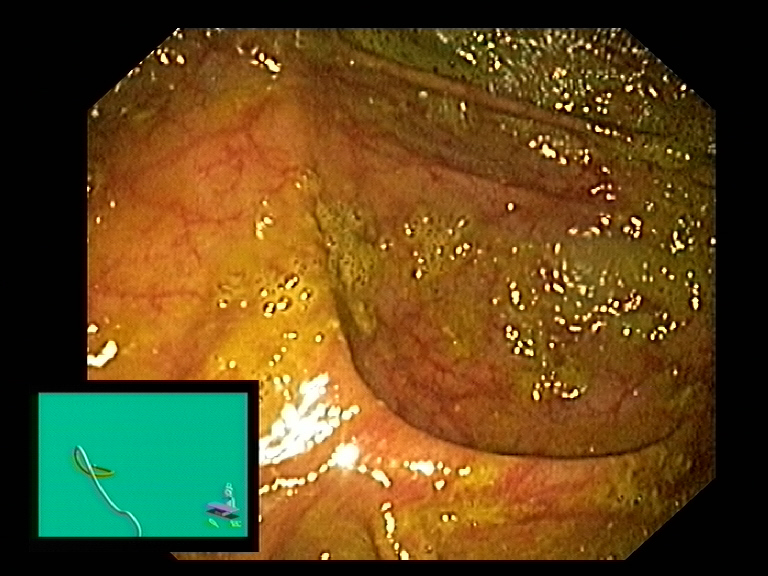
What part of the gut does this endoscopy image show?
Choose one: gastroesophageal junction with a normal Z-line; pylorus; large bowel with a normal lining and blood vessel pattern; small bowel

large bowel with a normal lining and blood vessel pattern